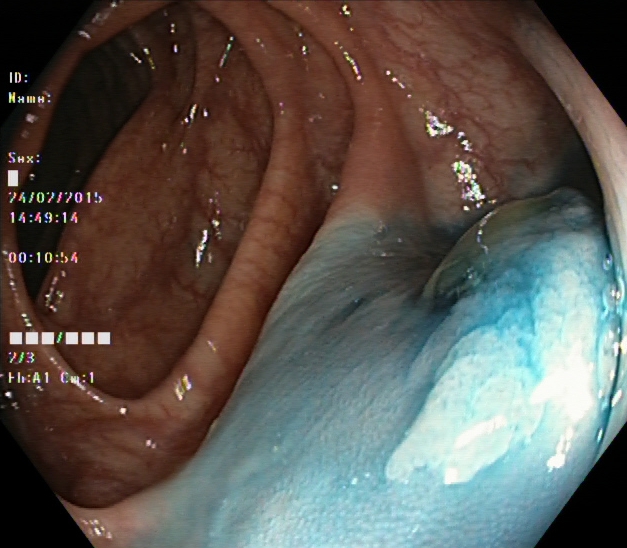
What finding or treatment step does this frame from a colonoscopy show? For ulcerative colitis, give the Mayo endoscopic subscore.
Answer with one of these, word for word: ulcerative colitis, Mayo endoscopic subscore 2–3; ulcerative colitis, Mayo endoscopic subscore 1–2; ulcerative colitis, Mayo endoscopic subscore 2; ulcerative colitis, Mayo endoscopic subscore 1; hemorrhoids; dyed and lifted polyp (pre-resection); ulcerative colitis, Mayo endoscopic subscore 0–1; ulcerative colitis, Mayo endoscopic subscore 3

dyed and lifted polyp (pre-resection)